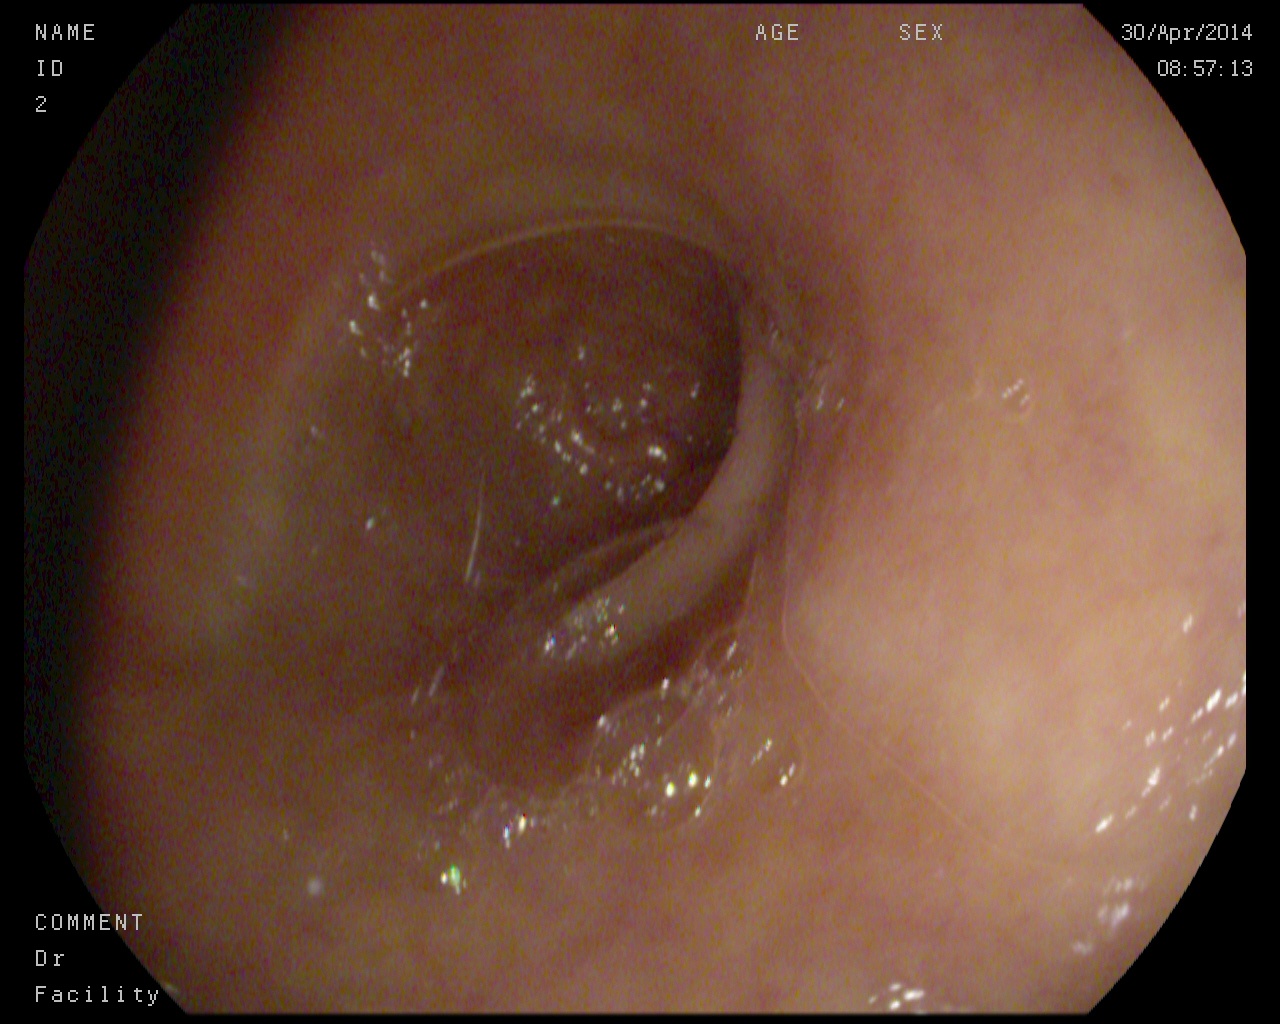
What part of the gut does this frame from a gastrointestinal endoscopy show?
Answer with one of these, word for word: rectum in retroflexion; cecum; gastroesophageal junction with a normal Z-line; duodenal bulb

duodenal bulb